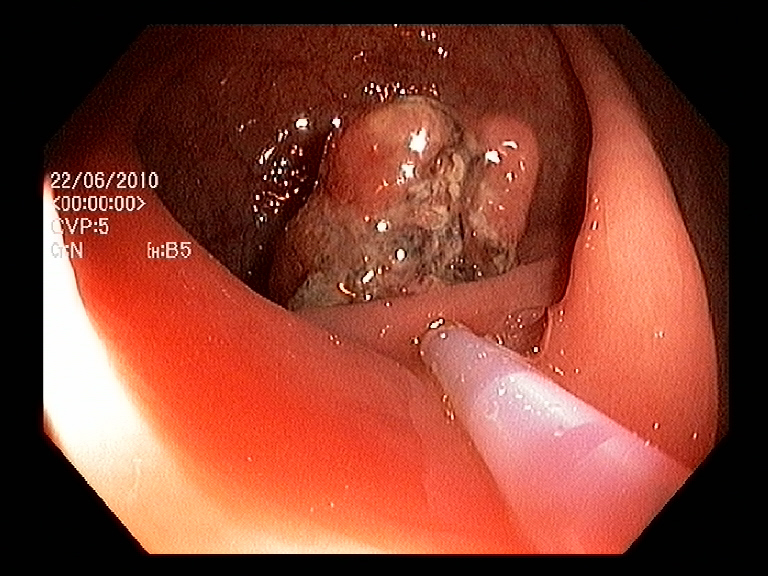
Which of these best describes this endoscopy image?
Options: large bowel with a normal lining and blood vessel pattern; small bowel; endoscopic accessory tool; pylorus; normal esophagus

endoscopic accessory tool